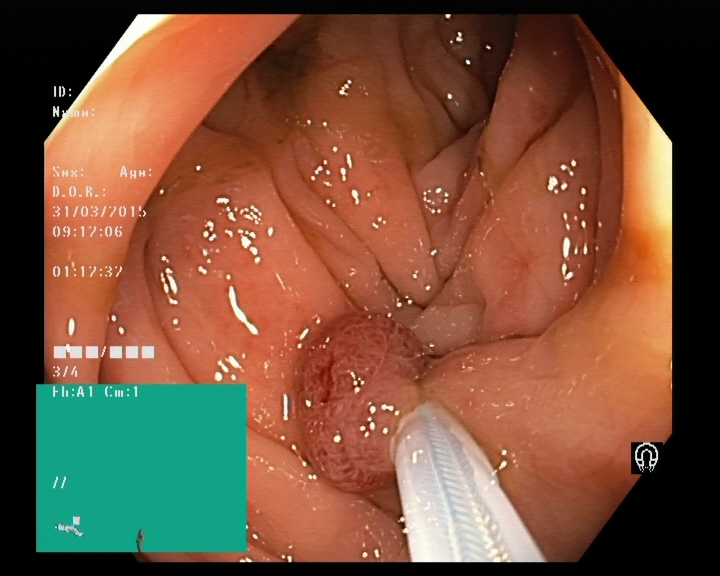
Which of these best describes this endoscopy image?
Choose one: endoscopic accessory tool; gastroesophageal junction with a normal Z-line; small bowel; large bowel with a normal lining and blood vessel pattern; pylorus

endoscopic accessory tool